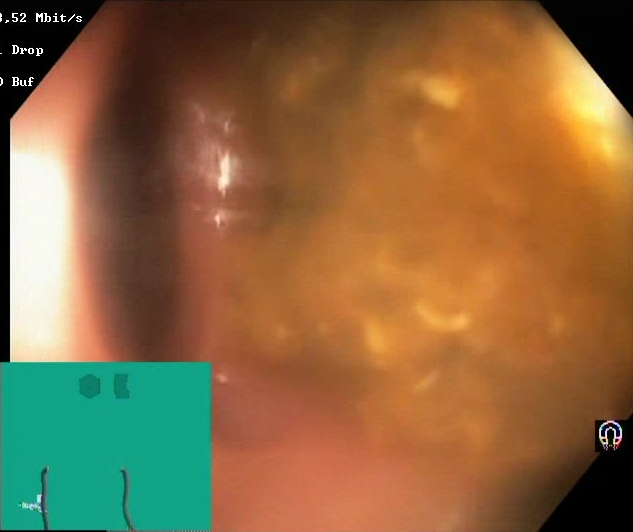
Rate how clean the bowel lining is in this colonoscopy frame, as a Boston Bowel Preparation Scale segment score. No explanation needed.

Boston Bowel Preparation Scale score 0–1 (inadequate preparation)